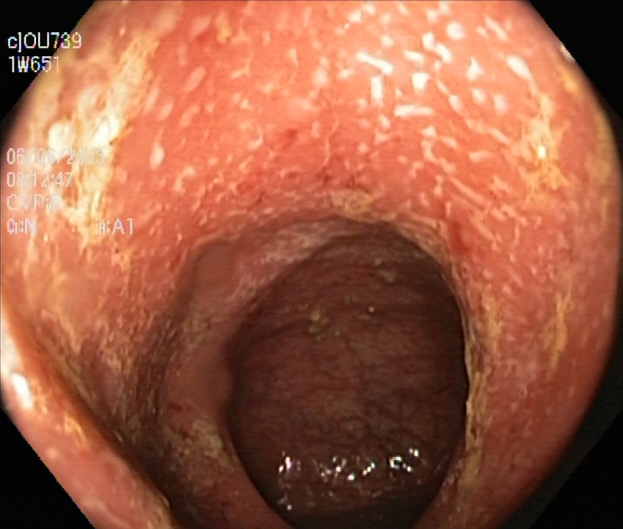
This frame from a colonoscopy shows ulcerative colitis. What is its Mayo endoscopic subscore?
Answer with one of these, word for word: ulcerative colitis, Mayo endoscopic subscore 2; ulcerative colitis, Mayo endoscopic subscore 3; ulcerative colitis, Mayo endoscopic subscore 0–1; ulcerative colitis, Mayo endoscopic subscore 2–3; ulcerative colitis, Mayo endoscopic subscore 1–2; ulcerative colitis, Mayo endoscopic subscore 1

ulcerative colitis, Mayo endoscopic subscore 2